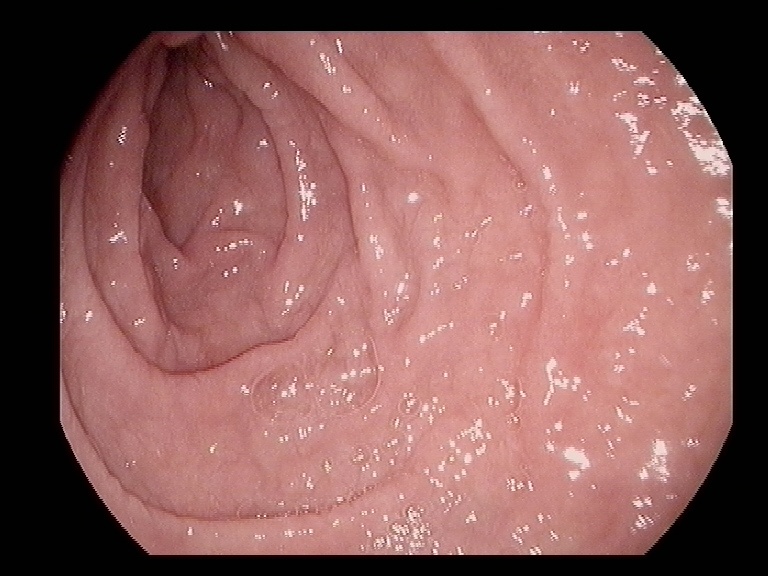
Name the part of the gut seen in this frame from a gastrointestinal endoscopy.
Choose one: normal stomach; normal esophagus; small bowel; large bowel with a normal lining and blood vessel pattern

small bowel